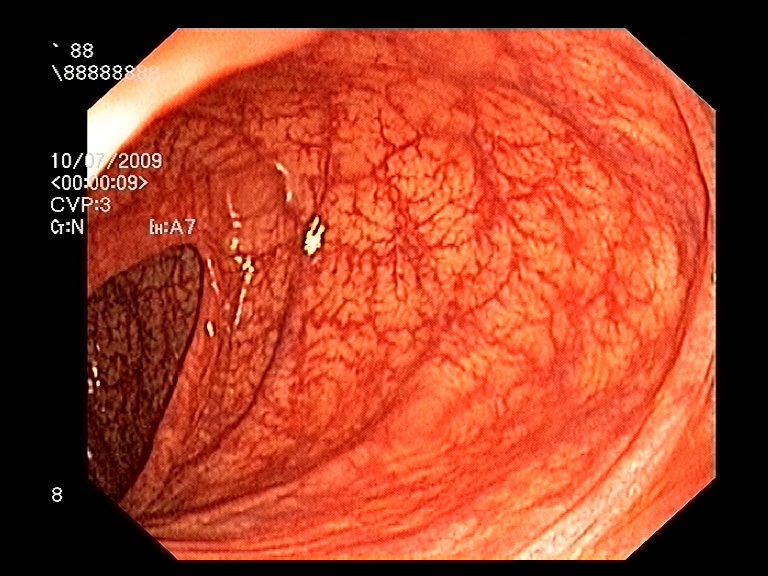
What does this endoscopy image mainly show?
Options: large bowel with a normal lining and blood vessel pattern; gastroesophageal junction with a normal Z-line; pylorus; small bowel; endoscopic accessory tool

large bowel with a normal lining and blood vessel pattern